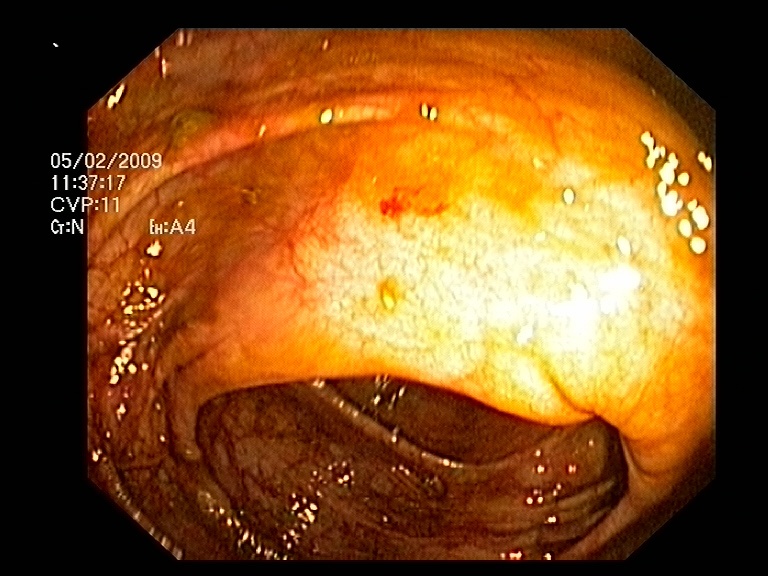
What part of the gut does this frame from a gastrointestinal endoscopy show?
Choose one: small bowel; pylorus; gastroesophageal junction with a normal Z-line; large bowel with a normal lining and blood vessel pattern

large bowel with a normal lining and blood vessel pattern